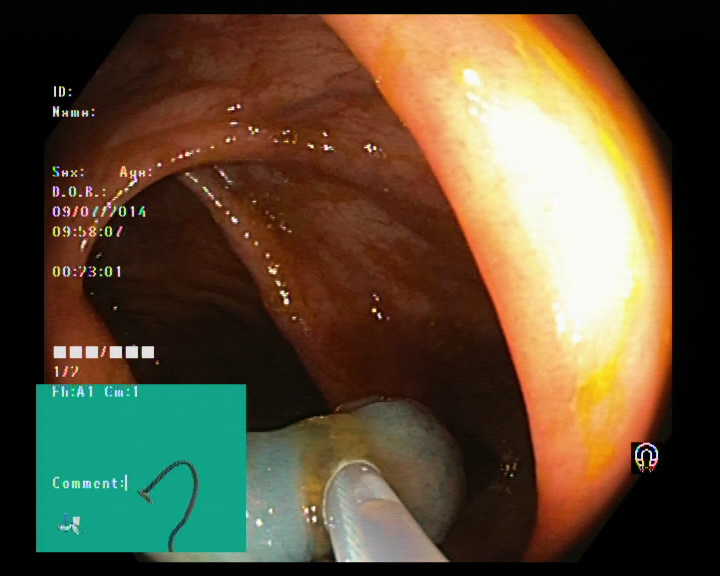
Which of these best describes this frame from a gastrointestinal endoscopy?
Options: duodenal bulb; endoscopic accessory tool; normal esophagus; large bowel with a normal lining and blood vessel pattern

endoscopic accessory tool